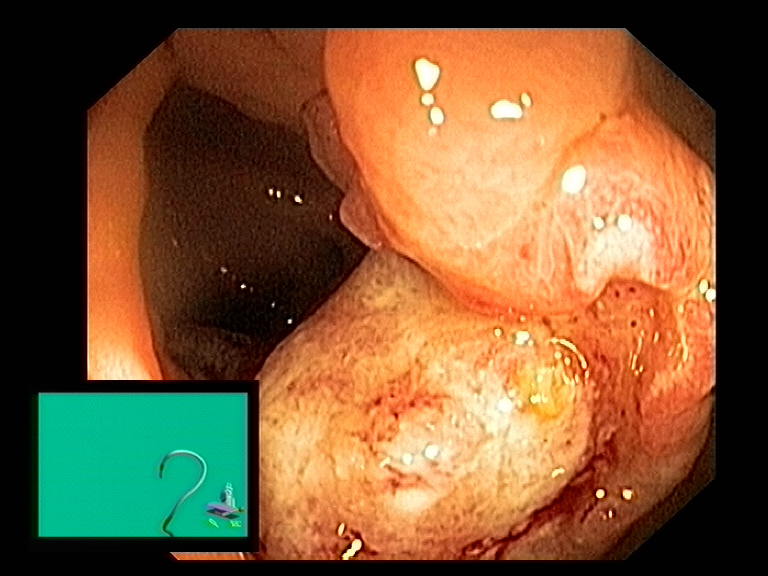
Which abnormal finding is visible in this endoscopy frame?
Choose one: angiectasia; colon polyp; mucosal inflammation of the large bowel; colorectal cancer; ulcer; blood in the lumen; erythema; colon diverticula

colorectal cancer